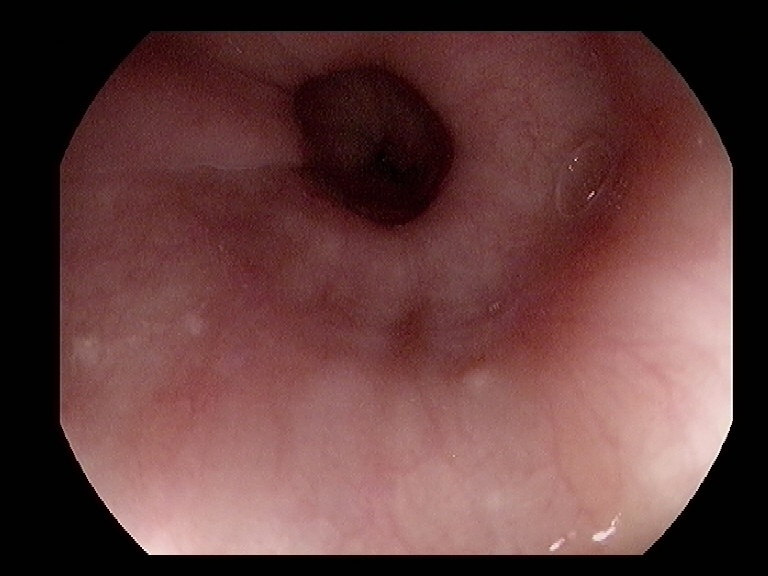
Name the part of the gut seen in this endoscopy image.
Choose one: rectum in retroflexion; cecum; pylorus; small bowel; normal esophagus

normal esophagus